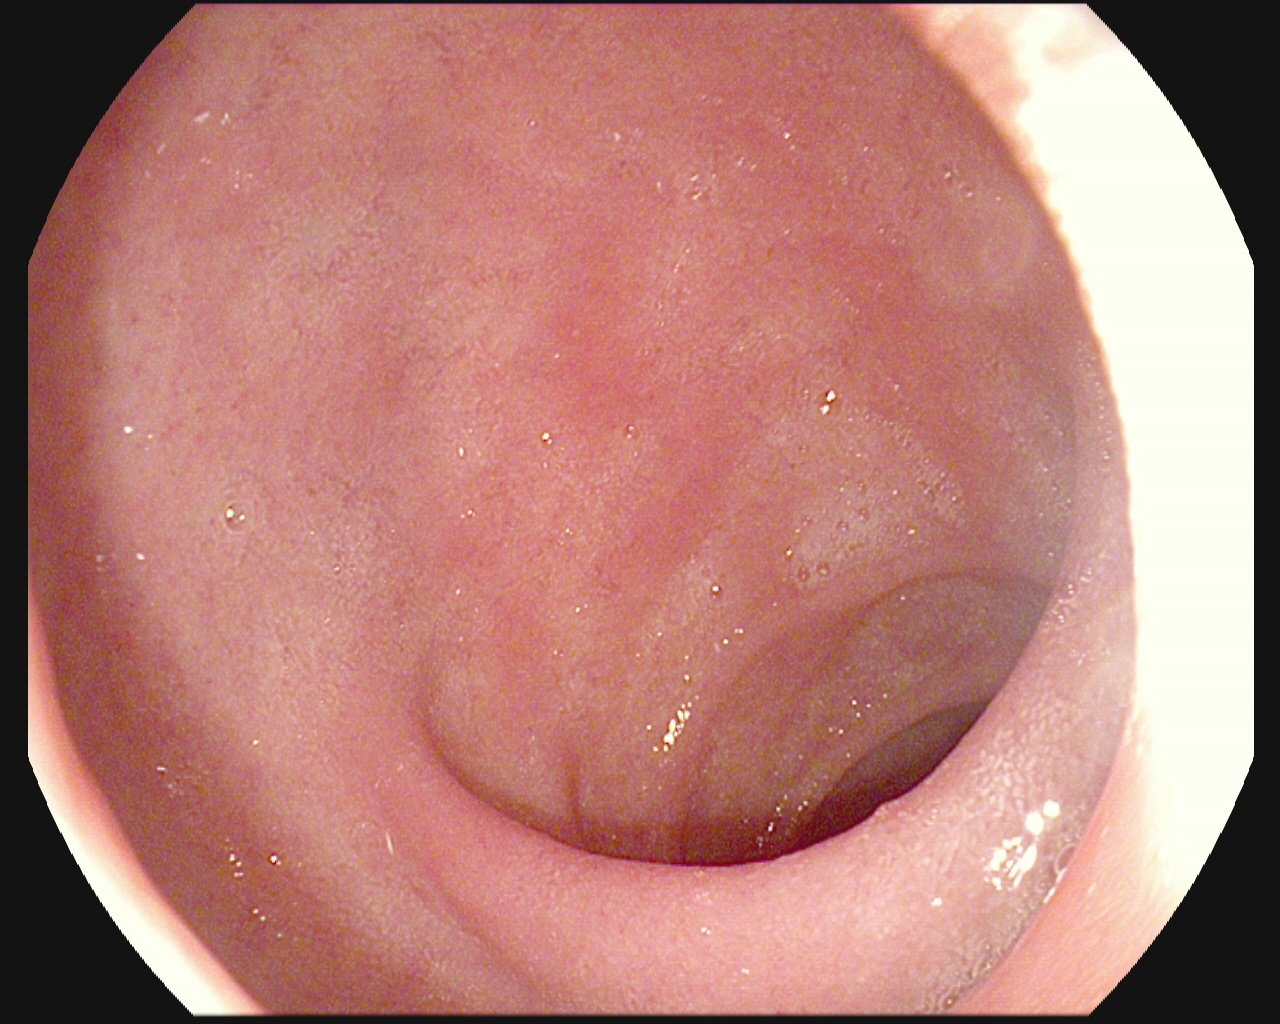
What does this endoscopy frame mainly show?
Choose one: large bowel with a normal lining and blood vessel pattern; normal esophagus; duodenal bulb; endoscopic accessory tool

duodenal bulb